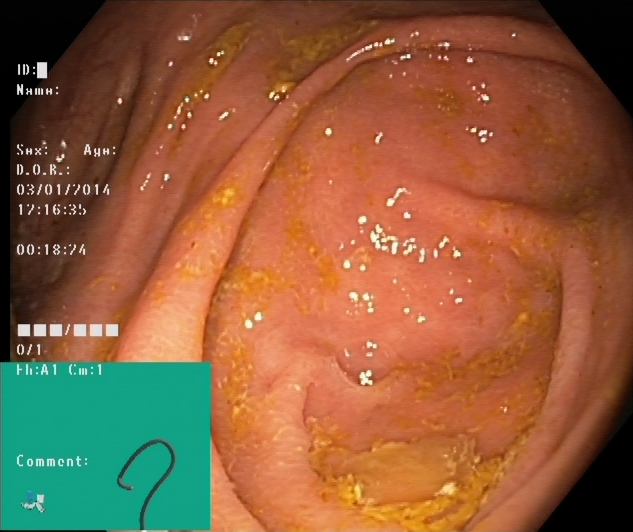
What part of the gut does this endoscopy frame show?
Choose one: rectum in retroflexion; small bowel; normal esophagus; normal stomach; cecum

cecum